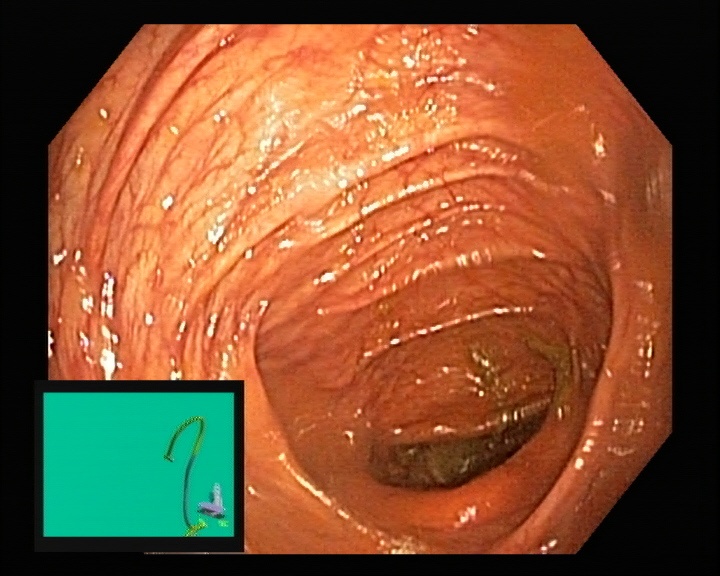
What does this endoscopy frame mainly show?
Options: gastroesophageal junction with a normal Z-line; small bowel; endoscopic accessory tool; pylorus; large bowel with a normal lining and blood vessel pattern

large bowel with a normal lining and blood vessel pattern